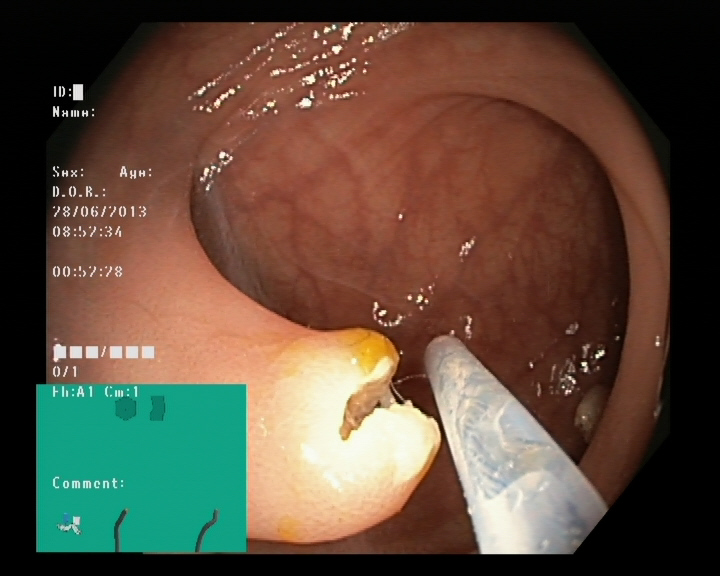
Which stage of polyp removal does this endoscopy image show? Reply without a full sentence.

resected polyp